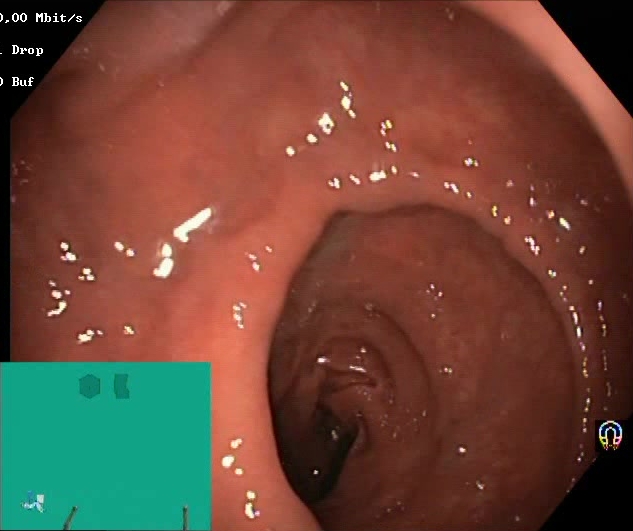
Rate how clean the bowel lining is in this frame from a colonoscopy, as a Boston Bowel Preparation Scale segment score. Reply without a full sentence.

Boston Bowel Preparation Scale score 2–3 (adequate preparation)